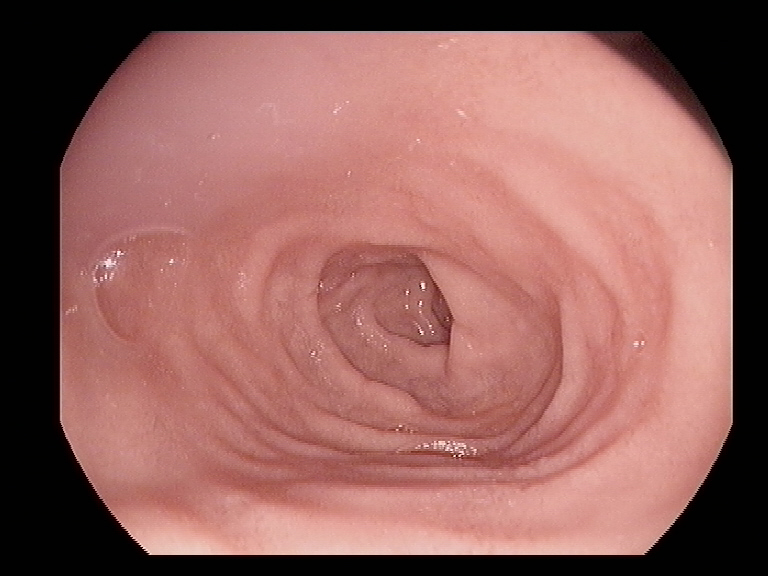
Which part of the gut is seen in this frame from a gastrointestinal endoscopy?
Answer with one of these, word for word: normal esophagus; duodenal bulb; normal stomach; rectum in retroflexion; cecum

duodenal bulb